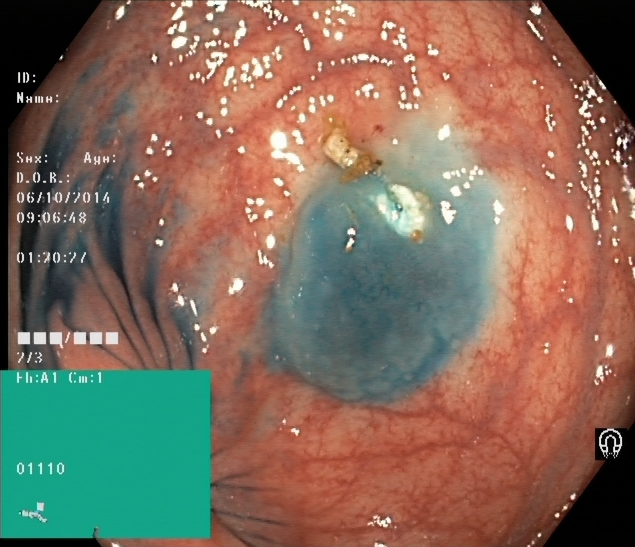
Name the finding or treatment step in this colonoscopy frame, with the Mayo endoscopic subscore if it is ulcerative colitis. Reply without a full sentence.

dyed and lifted polyp (pre-resection)